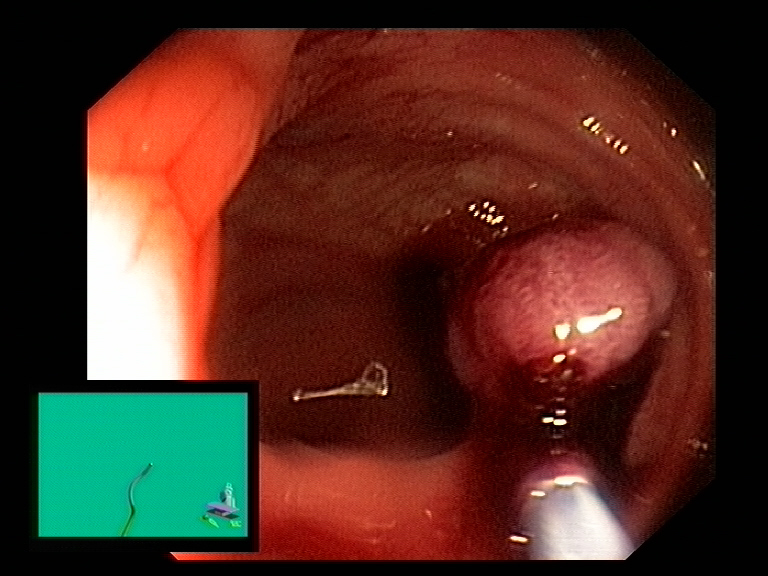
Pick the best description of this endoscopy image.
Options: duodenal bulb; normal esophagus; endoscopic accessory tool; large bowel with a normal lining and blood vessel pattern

endoscopic accessory tool